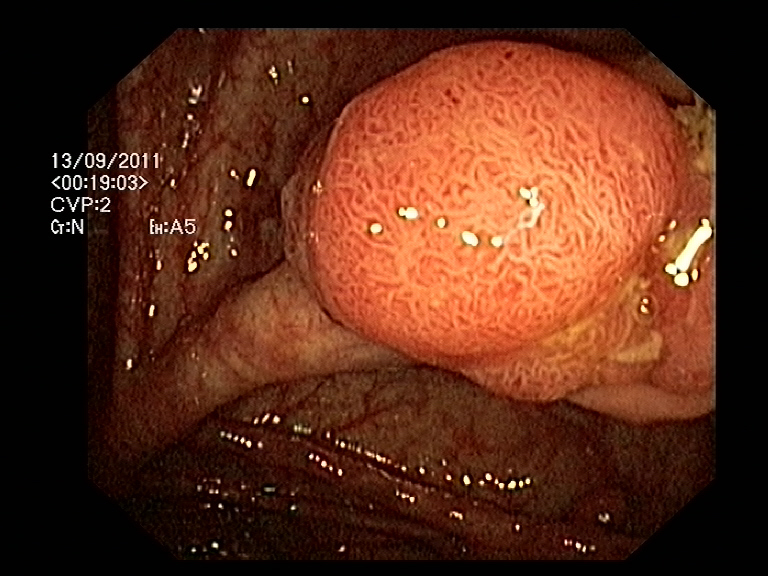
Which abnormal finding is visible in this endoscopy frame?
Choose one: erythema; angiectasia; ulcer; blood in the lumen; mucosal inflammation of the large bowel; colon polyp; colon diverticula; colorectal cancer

colon polyp